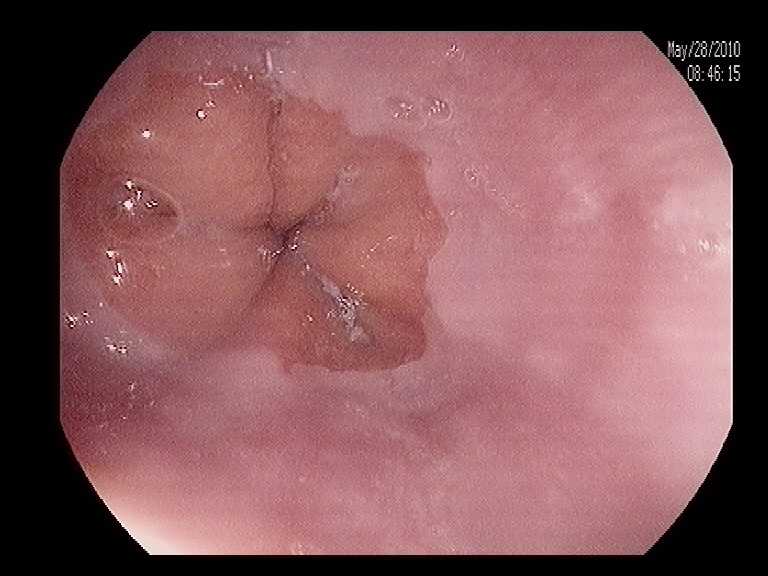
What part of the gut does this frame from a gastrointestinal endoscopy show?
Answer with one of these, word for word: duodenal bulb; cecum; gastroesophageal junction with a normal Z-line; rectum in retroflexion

gastroesophageal junction with a normal Z-line